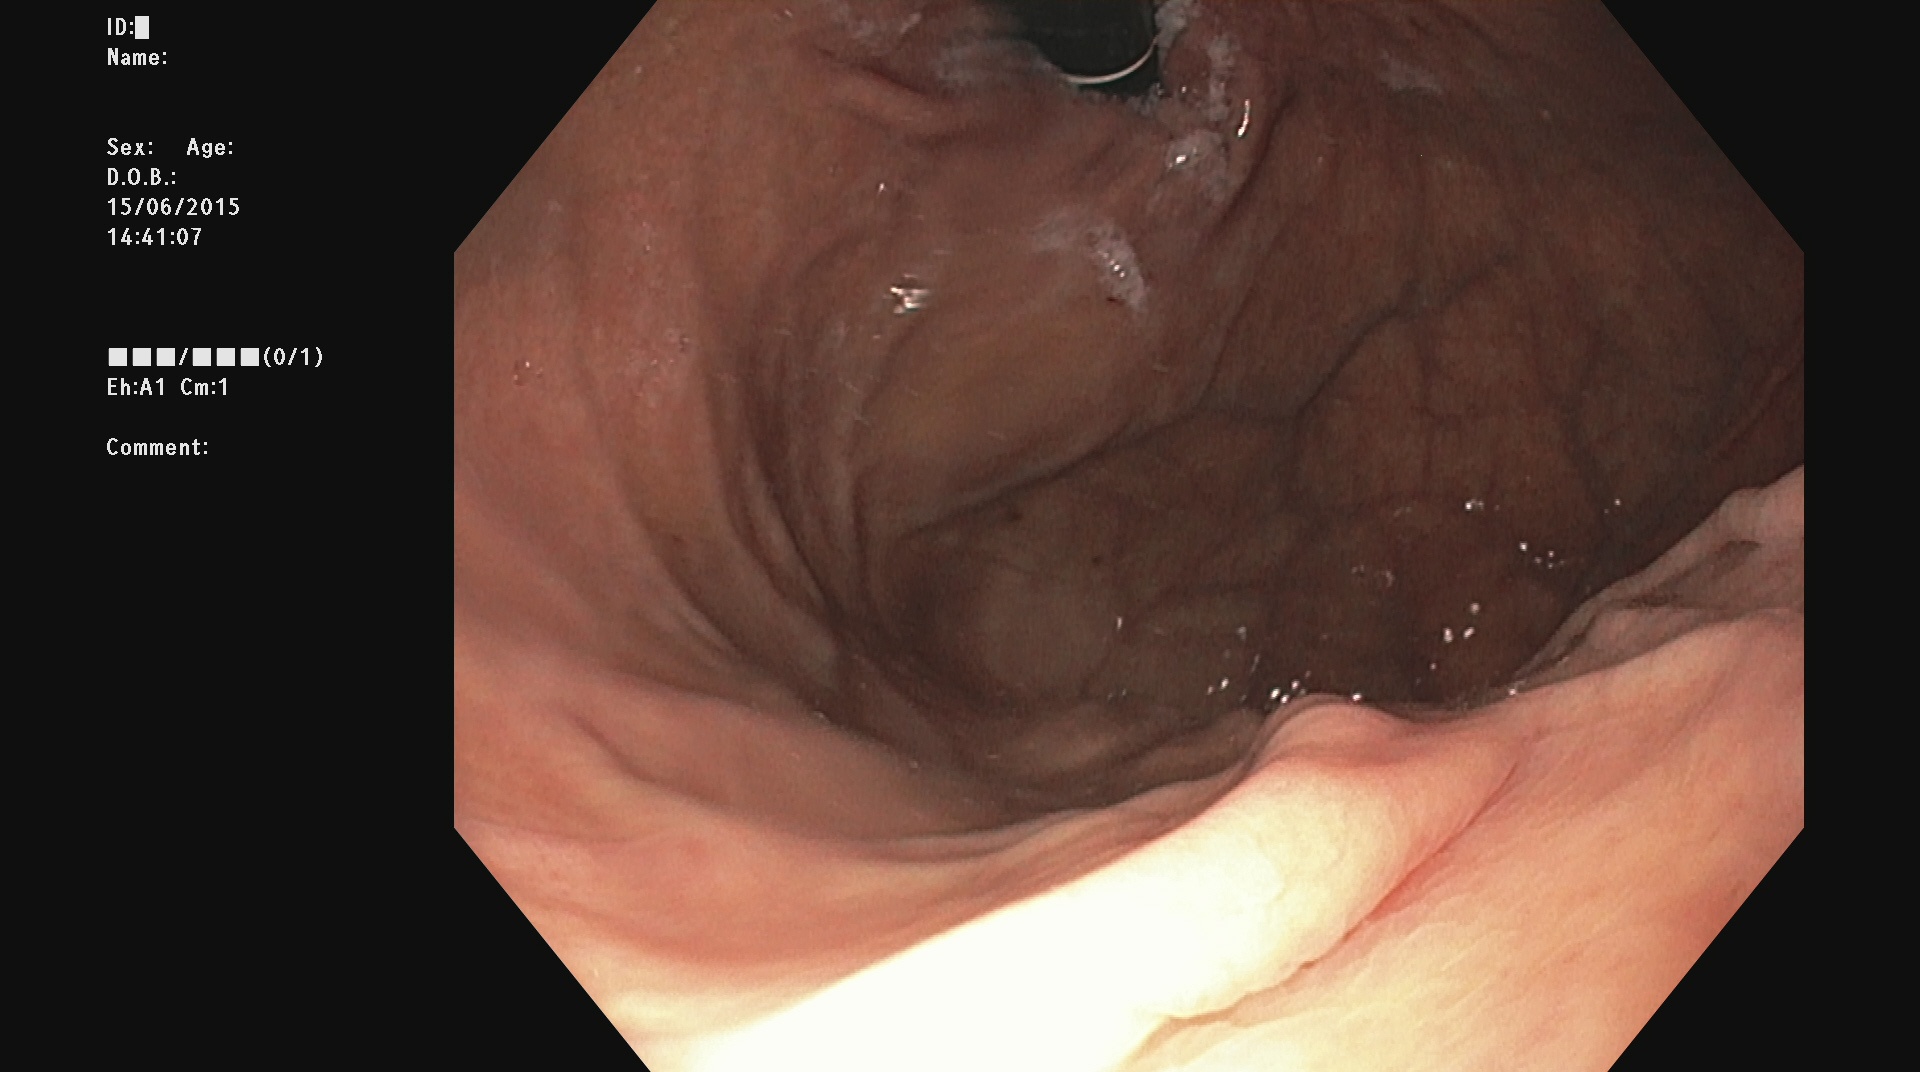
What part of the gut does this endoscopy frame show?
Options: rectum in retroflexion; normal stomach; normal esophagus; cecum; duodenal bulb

normal stomach